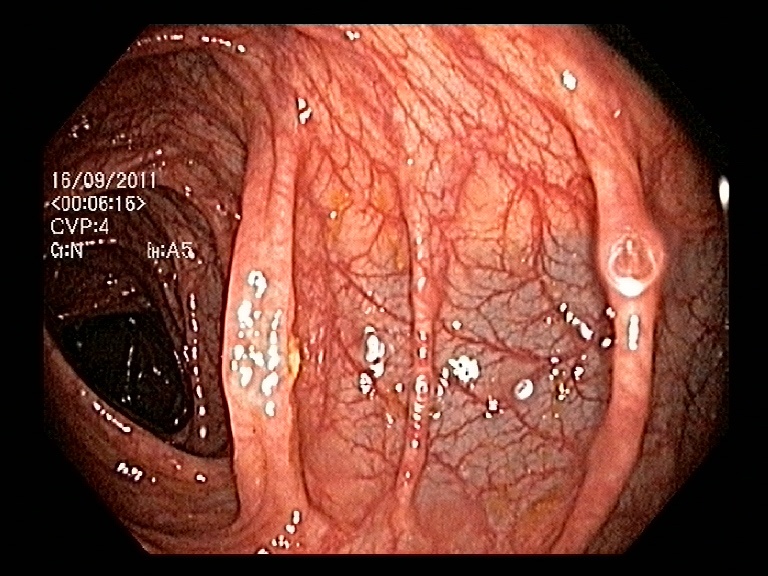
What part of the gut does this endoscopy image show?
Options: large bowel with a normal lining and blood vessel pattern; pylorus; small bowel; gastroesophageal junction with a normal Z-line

large bowel with a normal lining and blood vessel pattern